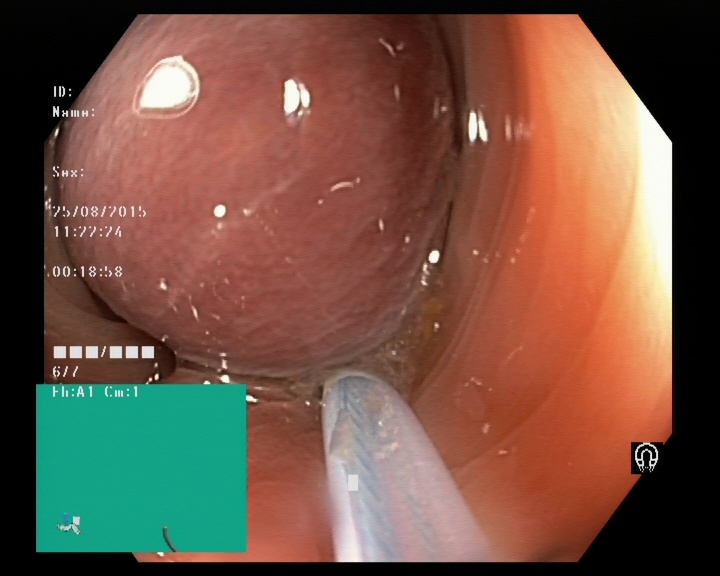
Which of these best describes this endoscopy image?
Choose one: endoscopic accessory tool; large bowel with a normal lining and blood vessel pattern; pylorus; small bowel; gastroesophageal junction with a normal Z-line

endoscopic accessory tool